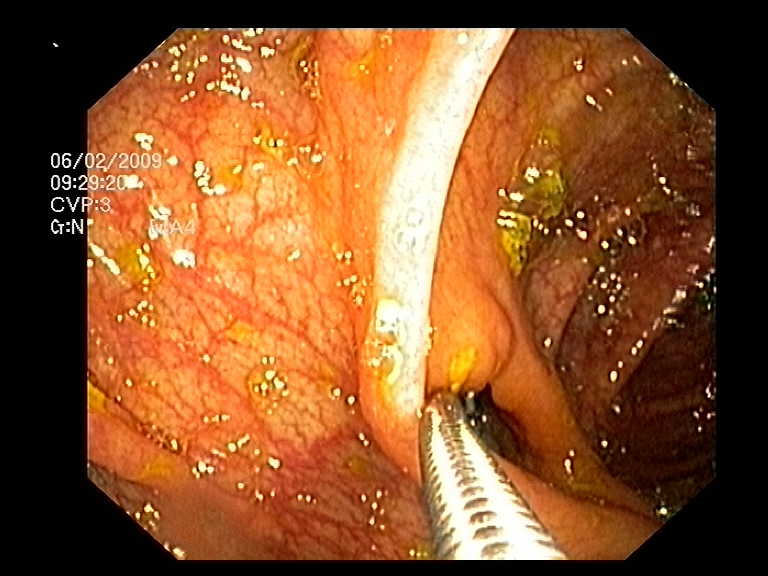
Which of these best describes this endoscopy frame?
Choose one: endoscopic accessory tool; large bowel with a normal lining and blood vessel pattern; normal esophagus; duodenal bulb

endoscopic accessory tool